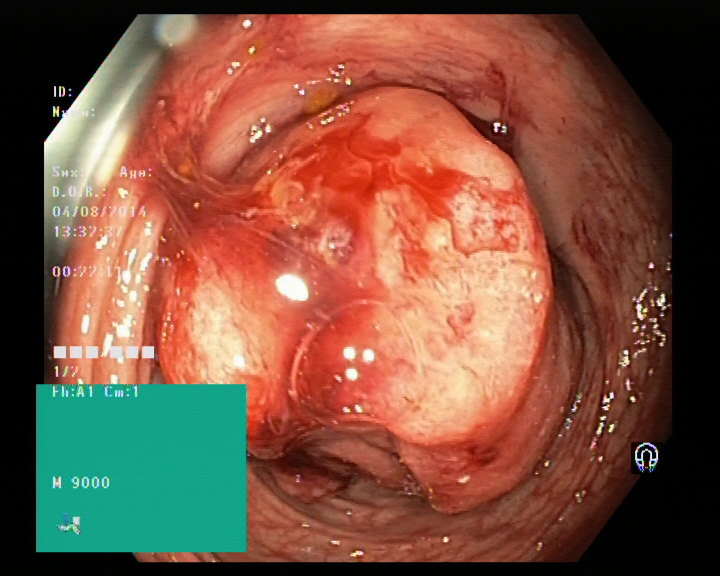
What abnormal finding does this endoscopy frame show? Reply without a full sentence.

colorectal cancer